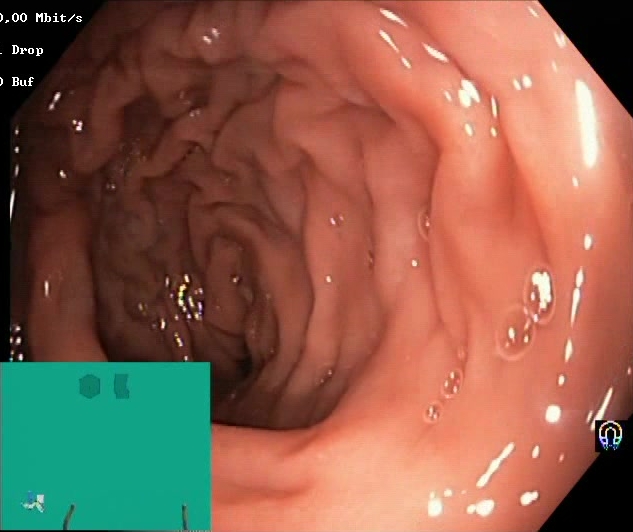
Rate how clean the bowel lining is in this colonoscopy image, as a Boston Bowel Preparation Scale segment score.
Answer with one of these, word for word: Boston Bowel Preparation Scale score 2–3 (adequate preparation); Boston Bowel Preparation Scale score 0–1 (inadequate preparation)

Boston Bowel Preparation Scale score 2–3 (adequate preparation)